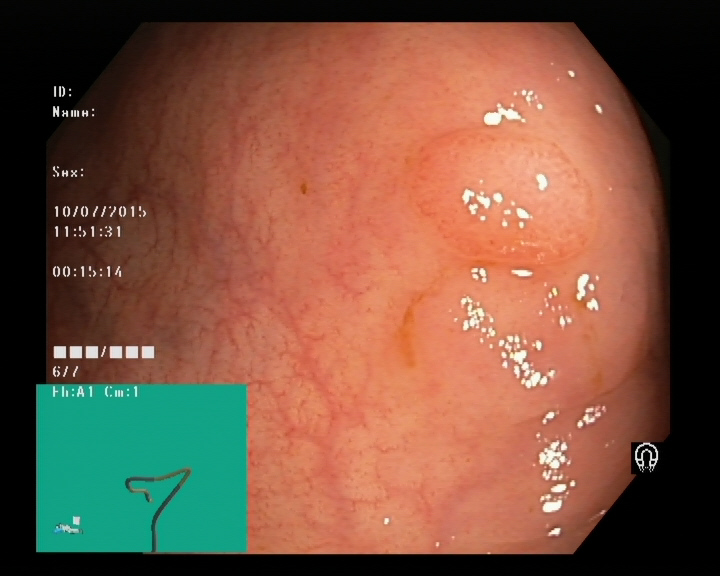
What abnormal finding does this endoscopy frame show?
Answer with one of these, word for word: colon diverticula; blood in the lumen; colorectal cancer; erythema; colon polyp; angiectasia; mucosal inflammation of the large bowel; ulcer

colon polyp